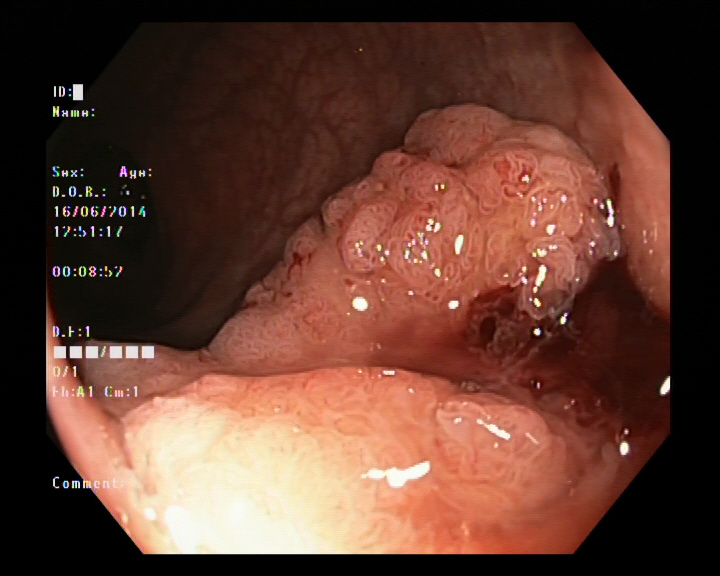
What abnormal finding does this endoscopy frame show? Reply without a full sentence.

colon polyp